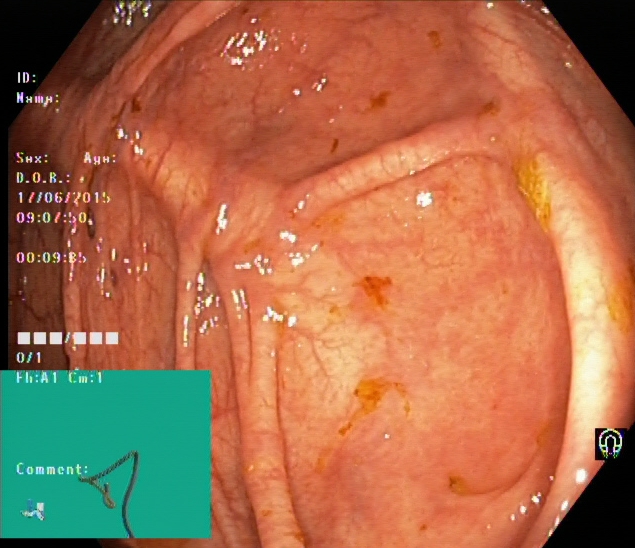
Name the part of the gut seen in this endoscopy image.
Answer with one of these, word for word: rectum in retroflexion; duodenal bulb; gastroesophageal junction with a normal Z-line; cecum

cecum